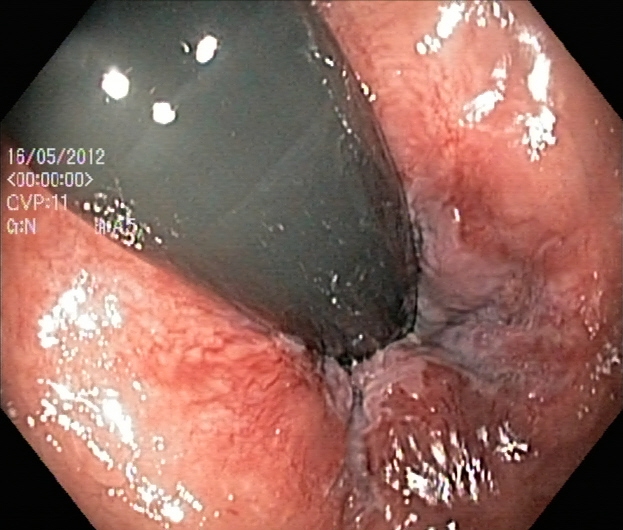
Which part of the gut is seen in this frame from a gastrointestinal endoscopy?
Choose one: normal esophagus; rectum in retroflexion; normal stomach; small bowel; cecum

rectum in retroflexion